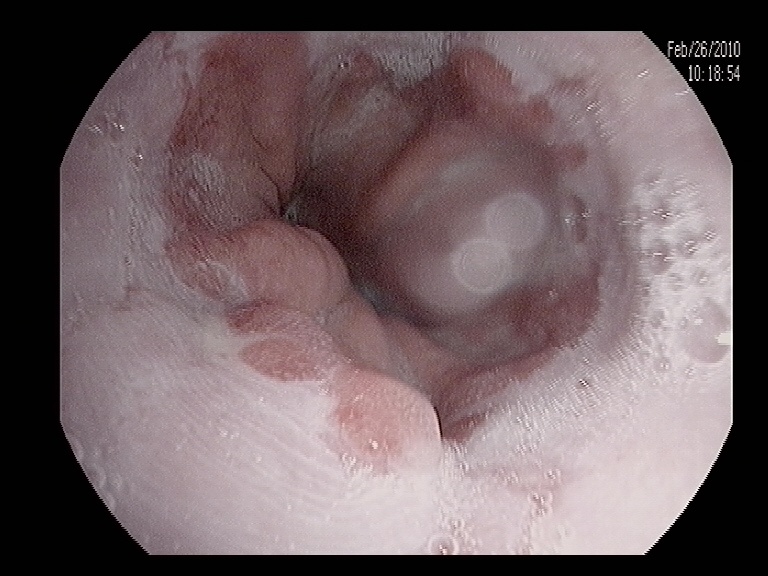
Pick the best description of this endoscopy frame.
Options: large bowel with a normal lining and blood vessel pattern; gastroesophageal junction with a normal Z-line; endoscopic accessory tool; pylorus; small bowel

gastroesophageal junction with a normal Z-line